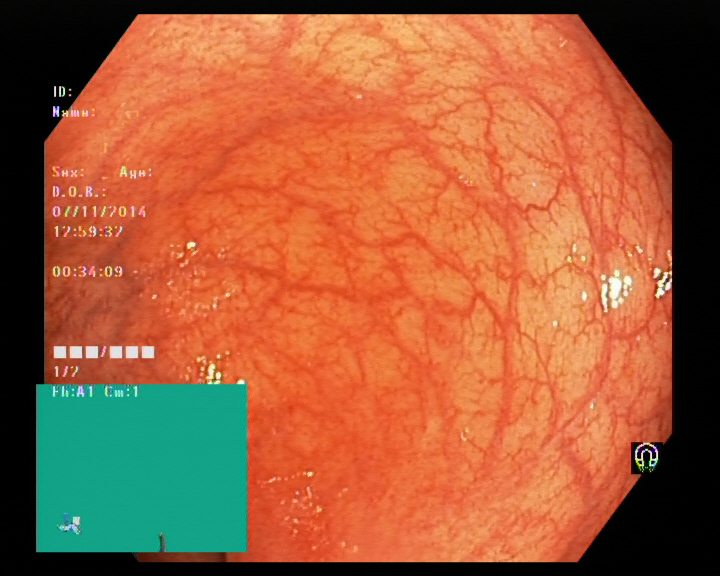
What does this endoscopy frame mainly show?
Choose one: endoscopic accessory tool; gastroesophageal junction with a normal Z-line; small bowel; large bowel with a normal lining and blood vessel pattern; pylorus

large bowel with a normal lining and blood vessel pattern